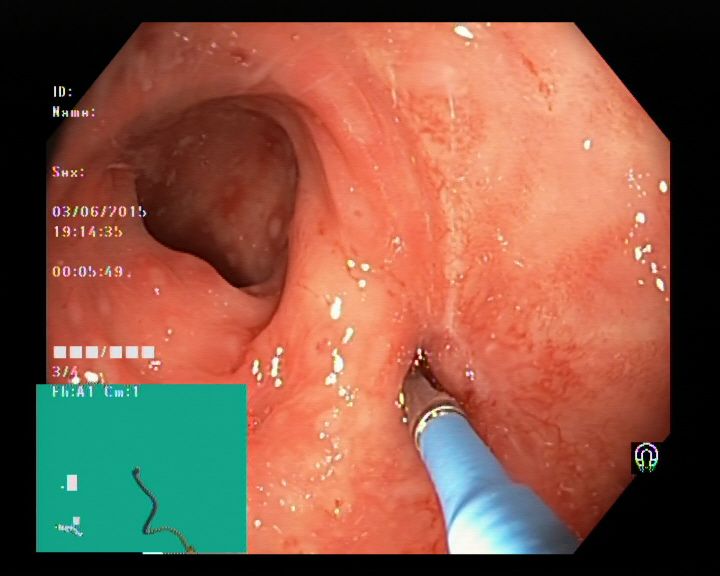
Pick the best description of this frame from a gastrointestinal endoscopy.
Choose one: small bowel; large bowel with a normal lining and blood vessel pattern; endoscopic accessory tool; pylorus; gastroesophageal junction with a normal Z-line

endoscopic accessory tool